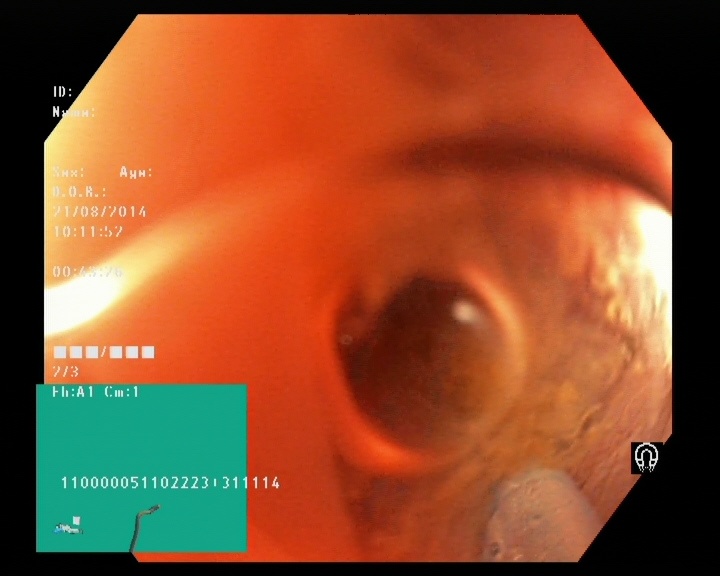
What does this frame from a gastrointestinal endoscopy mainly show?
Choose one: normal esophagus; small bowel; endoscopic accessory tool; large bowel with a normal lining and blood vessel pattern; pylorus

large bowel with a normal lining and blood vessel pattern